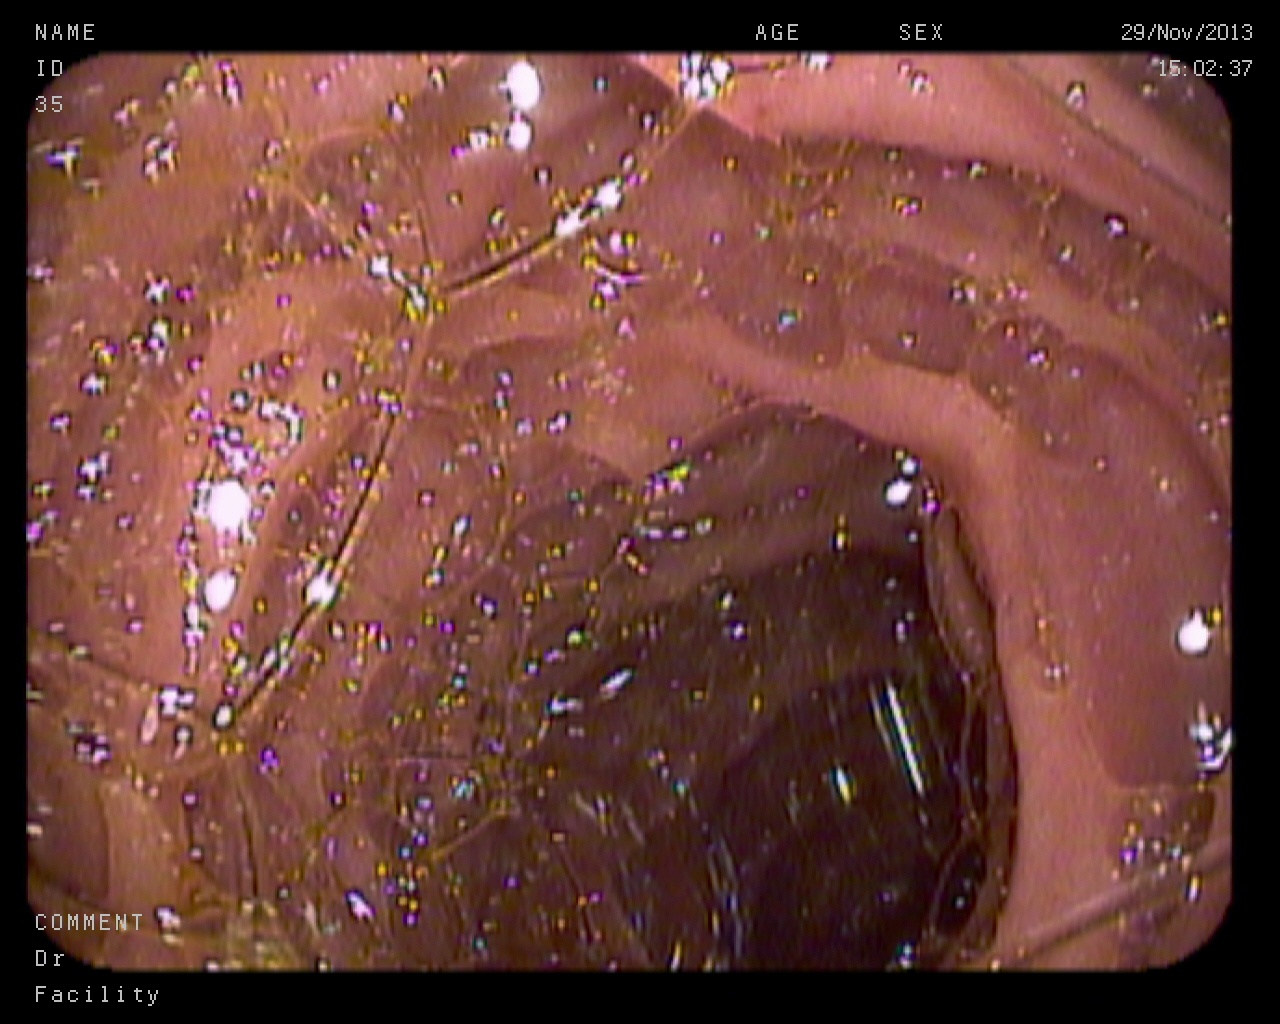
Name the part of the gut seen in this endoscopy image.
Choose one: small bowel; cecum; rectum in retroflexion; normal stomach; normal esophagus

small bowel